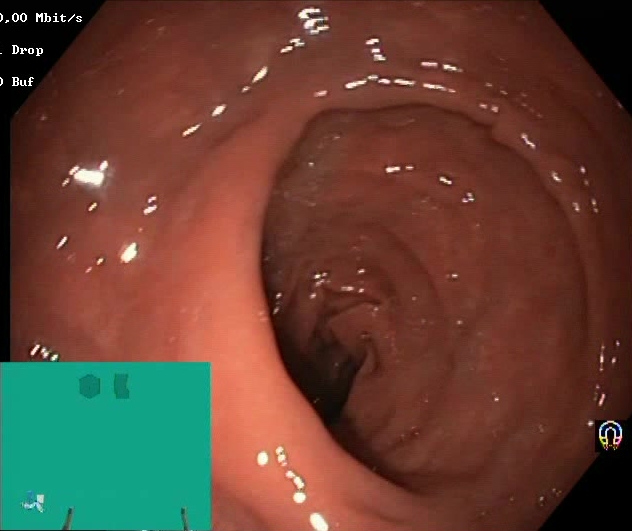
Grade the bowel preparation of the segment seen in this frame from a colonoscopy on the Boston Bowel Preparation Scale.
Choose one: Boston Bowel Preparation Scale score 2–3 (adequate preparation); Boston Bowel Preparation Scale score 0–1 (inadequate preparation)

Boston Bowel Preparation Scale score 2–3 (adequate preparation)